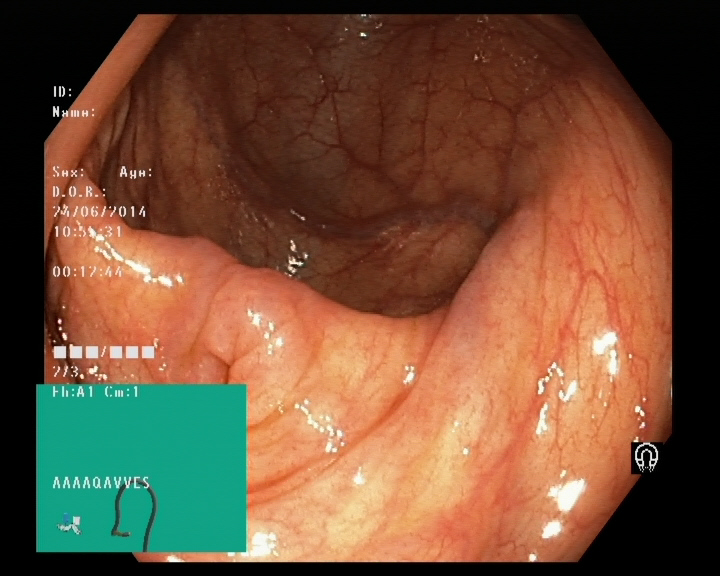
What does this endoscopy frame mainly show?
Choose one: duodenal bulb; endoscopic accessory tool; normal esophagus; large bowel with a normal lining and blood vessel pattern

large bowel with a normal lining and blood vessel pattern